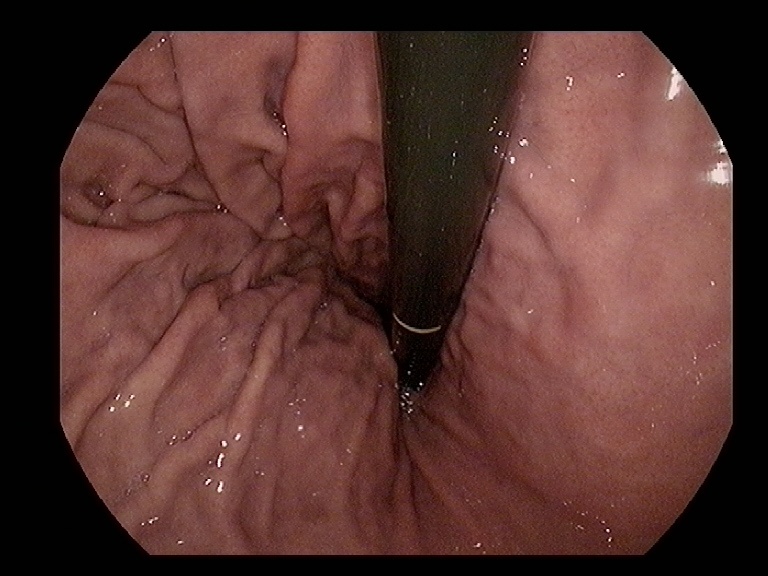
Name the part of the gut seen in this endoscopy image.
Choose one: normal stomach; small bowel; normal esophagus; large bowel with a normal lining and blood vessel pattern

normal stomach